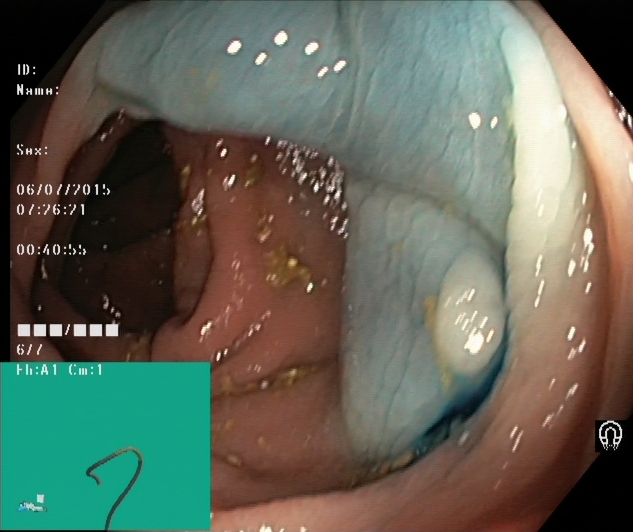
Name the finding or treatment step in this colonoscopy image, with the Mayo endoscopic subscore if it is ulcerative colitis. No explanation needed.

dyed and lifted polyp (pre-resection)